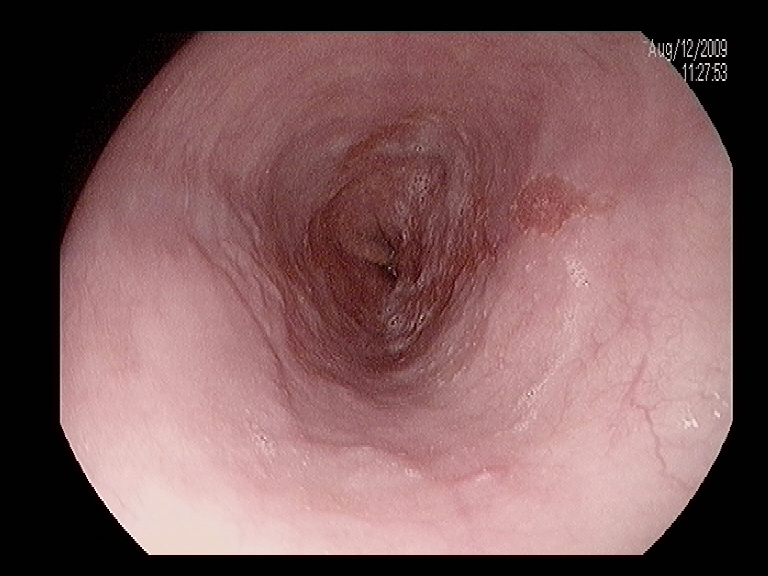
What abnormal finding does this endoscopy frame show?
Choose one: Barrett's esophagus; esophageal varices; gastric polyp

Barrett's esophagus